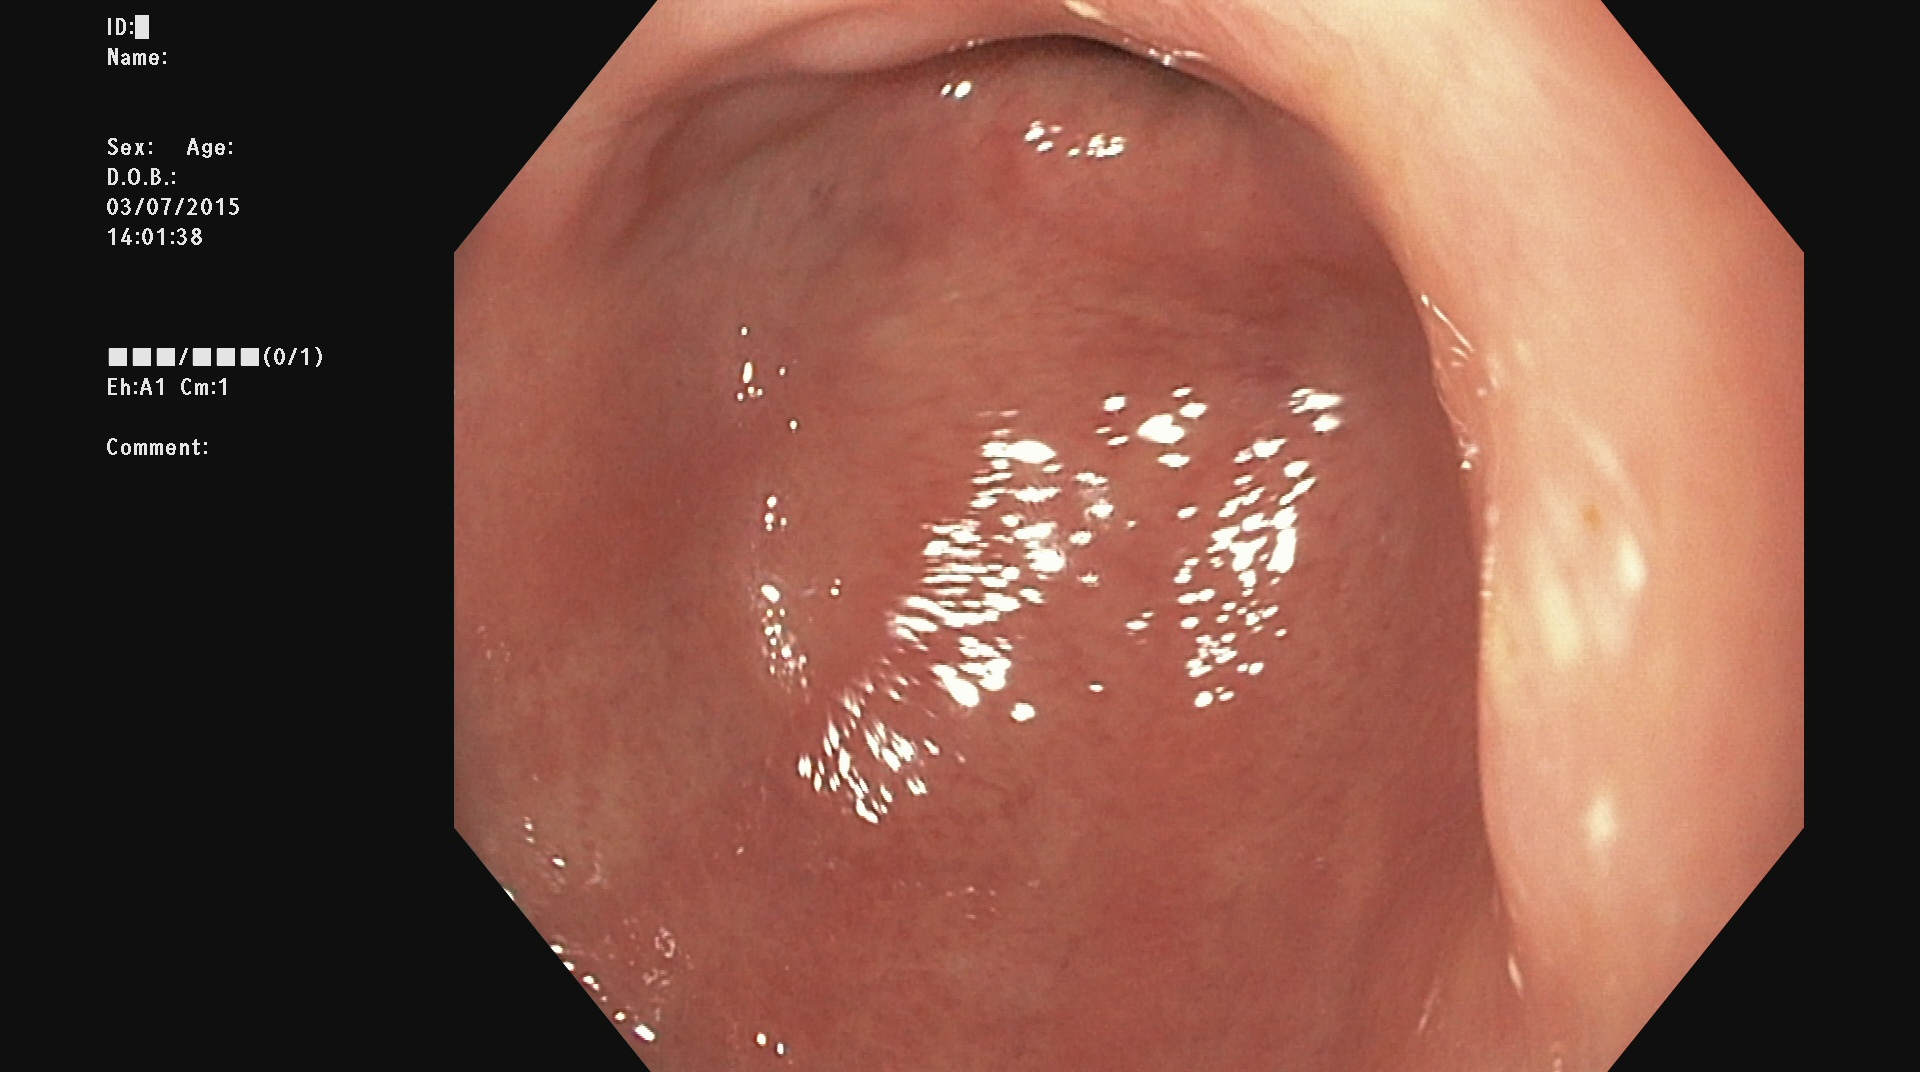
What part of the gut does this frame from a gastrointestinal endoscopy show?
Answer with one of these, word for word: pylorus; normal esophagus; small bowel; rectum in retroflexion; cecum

pylorus